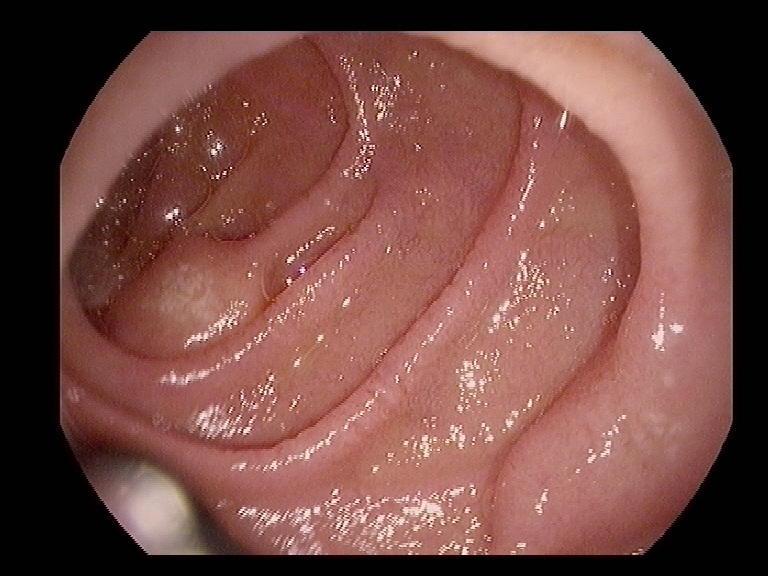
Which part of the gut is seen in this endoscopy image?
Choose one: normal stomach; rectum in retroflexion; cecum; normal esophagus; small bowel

small bowel